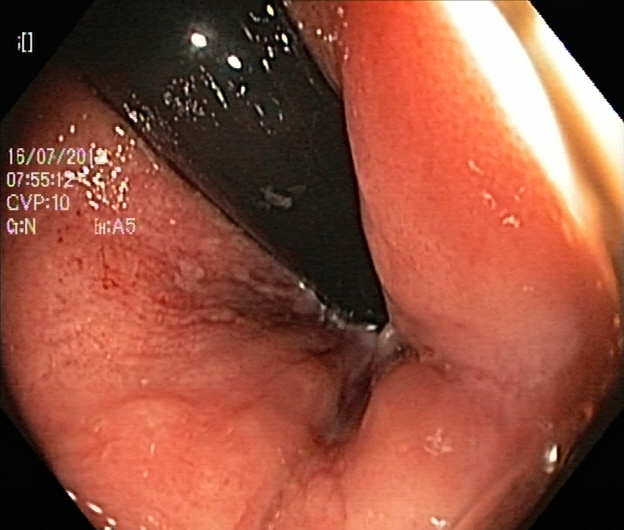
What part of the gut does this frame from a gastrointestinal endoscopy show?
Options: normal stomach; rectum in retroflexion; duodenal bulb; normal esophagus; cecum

rectum in retroflexion